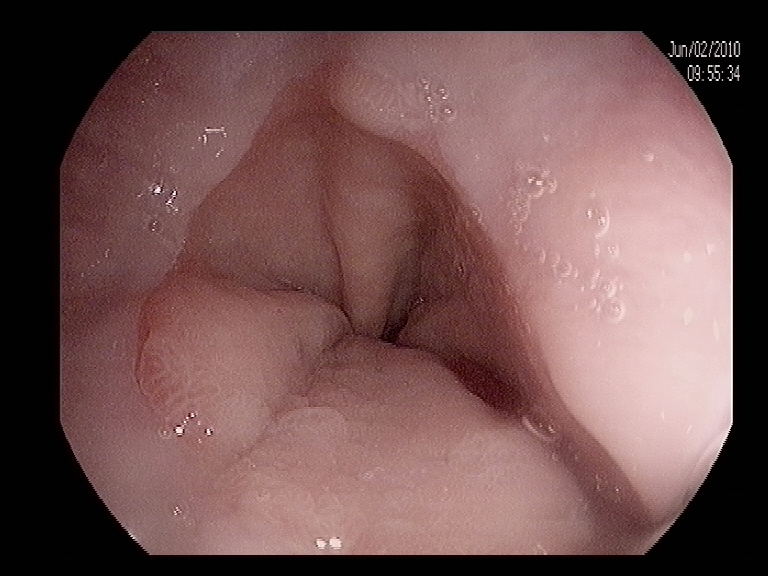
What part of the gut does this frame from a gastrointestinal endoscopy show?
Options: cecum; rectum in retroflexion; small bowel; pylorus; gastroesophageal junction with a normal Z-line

gastroesophageal junction with a normal Z-line